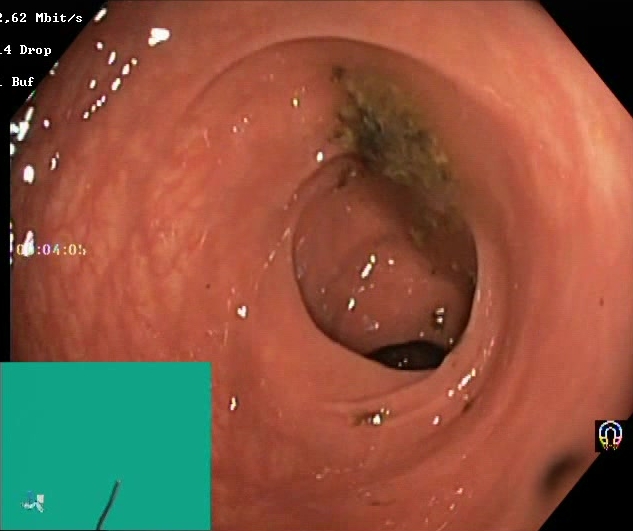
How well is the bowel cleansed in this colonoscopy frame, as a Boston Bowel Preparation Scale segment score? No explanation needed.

Boston Bowel Preparation Scale score 0–1 (inadequate preparation)